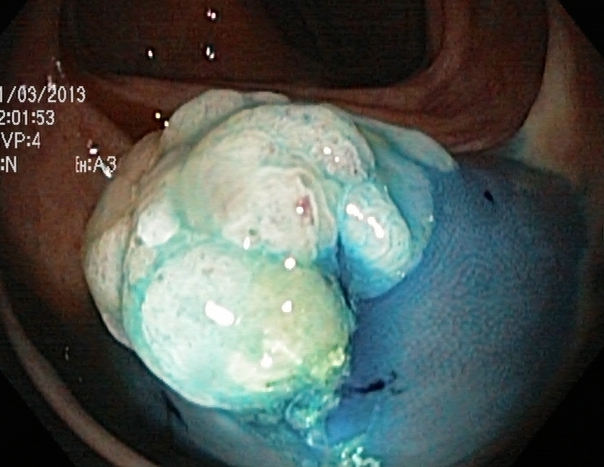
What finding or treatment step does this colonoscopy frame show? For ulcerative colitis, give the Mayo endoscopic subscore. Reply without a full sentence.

dyed and lifted polyp (pre-resection)